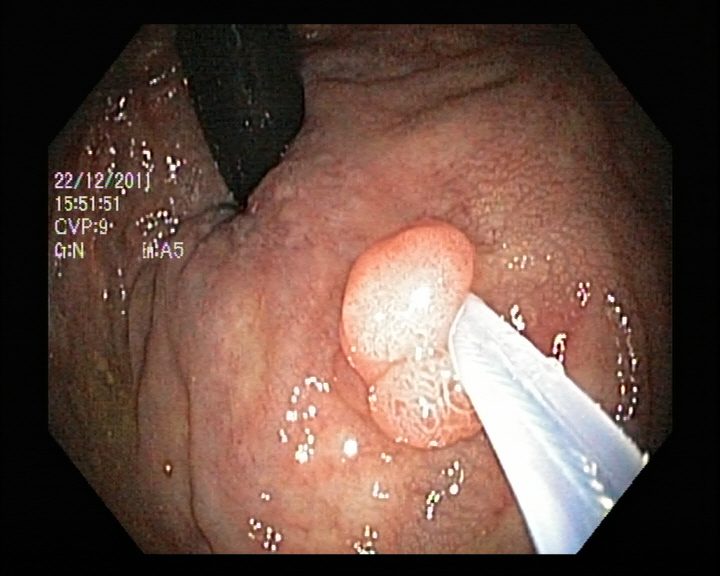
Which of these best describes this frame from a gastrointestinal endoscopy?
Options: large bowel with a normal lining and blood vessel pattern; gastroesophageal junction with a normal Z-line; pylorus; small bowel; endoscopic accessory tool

endoscopic accessory tool